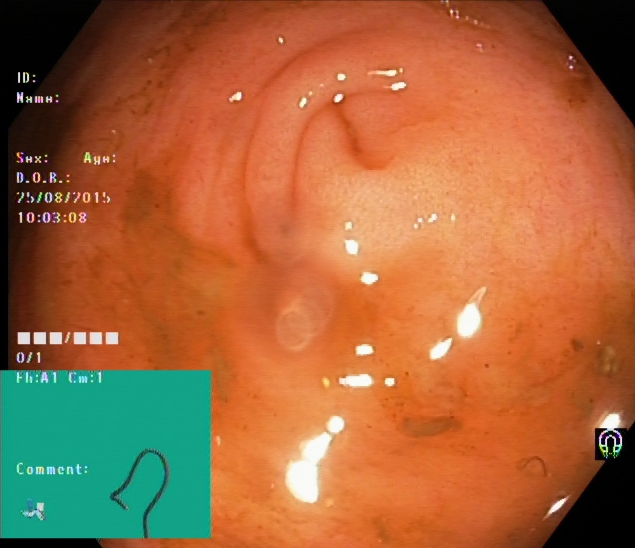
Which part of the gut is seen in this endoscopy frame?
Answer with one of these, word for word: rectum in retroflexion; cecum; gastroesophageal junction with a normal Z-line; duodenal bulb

cecum